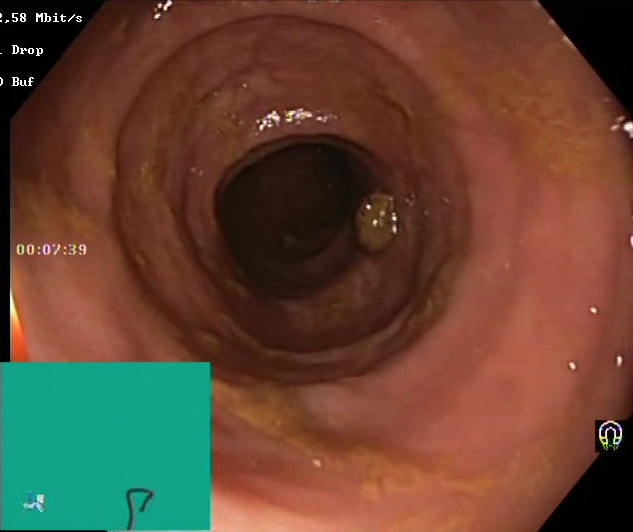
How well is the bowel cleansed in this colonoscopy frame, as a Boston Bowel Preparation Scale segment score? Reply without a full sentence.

Boston Bowel Preparation Scale score 2–3 (adequate preparation)